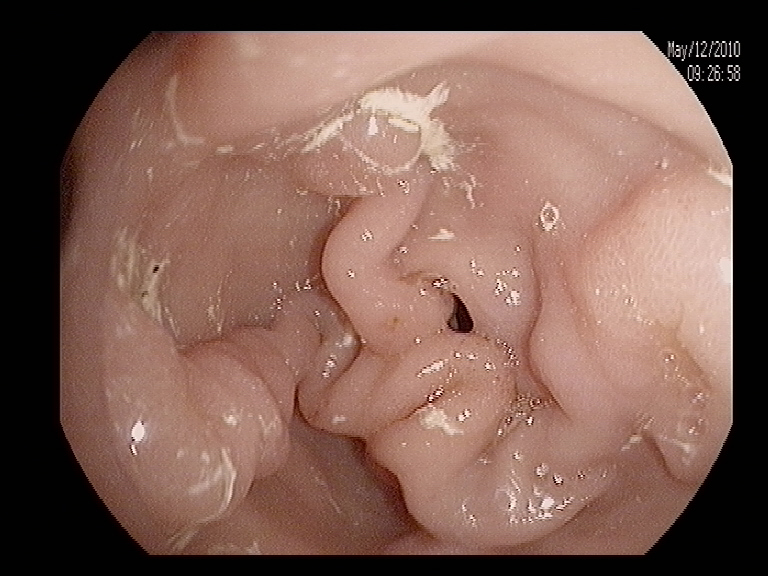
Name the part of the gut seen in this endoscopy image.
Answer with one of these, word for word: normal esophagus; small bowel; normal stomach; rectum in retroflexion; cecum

normal stomach